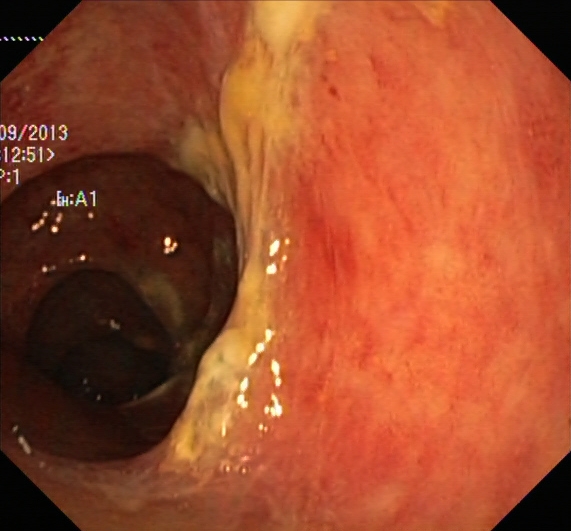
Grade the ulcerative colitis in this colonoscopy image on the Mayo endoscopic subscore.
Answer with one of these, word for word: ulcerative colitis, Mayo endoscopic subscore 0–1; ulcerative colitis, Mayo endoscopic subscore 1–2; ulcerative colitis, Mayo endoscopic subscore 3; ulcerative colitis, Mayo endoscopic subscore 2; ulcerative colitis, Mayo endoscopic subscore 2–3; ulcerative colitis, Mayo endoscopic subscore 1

ulcerative colitis, Mayo endoscopic subscore 2